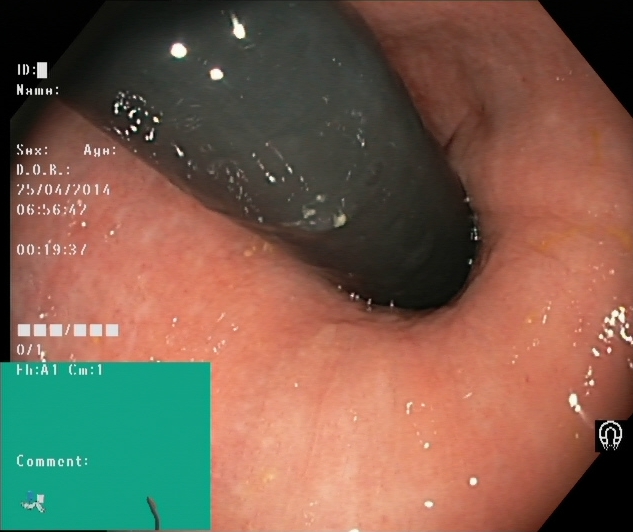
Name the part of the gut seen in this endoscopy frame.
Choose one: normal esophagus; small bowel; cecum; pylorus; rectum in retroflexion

rectum in retroflexion